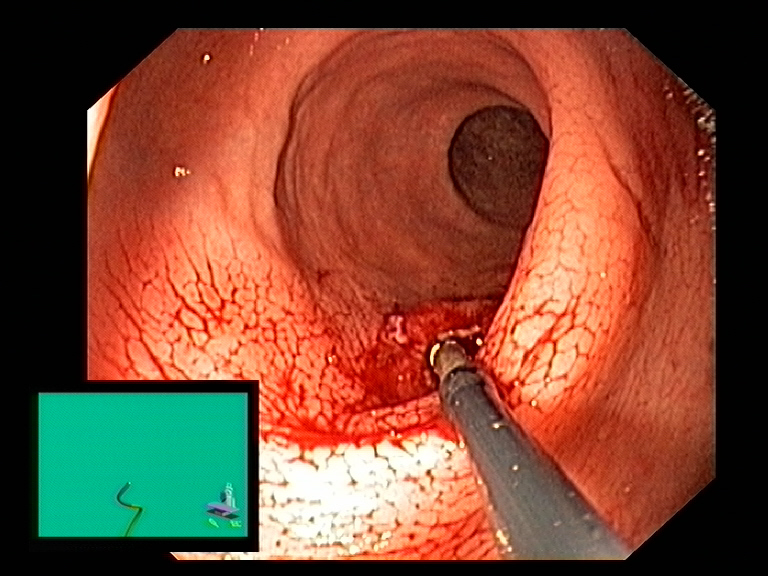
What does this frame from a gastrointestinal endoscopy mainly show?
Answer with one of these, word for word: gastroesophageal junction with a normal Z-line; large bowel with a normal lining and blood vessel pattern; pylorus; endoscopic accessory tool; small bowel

endoscopic accessory tool